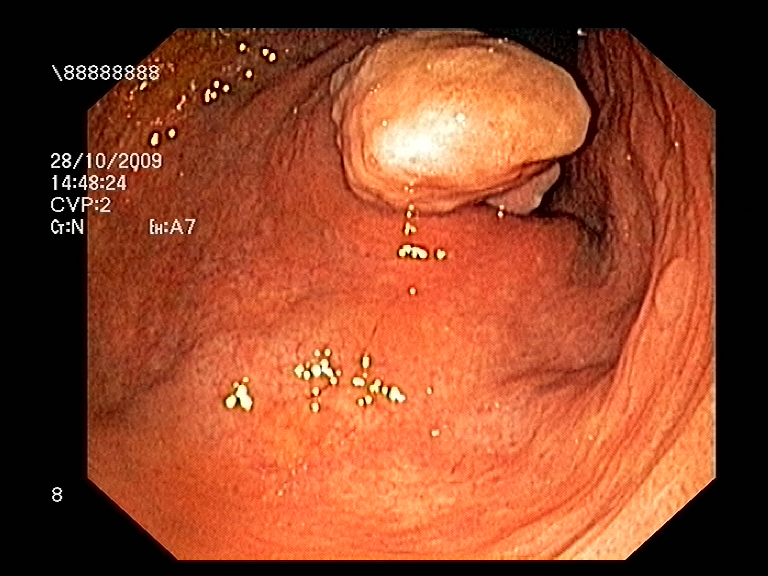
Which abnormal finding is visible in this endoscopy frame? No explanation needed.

colon polyp